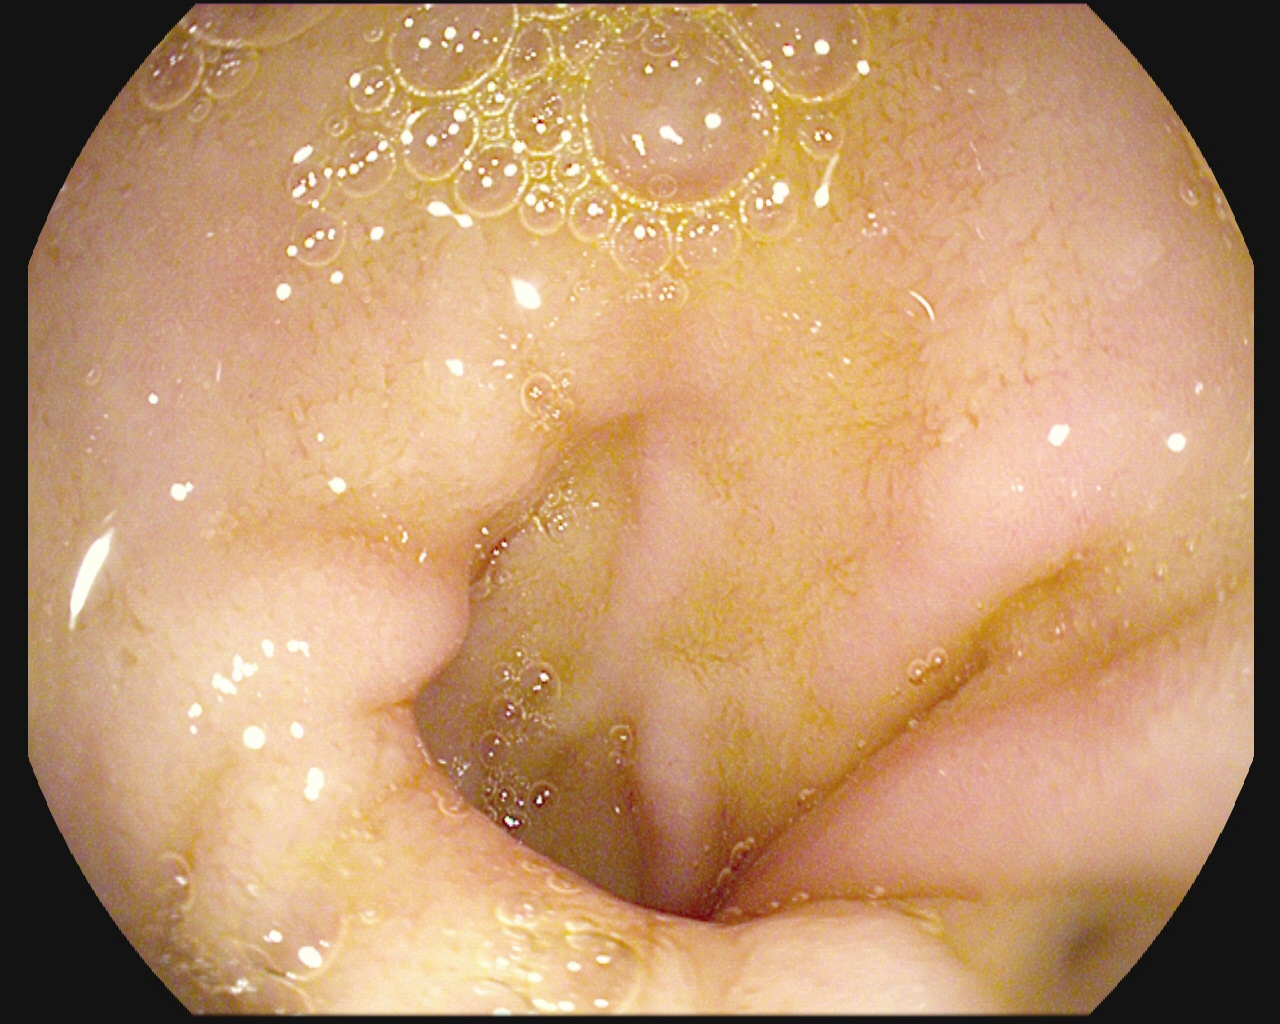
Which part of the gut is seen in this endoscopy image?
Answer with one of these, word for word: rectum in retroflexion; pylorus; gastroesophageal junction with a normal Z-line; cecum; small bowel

small bowel